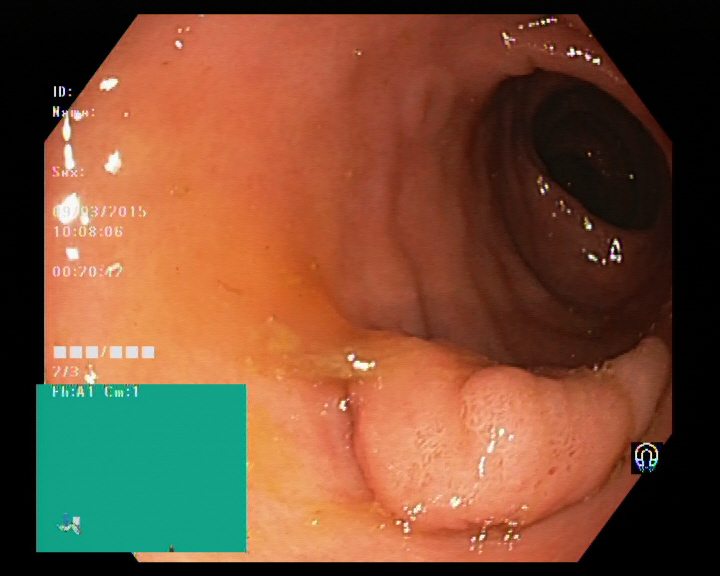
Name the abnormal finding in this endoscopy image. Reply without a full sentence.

colon polyp